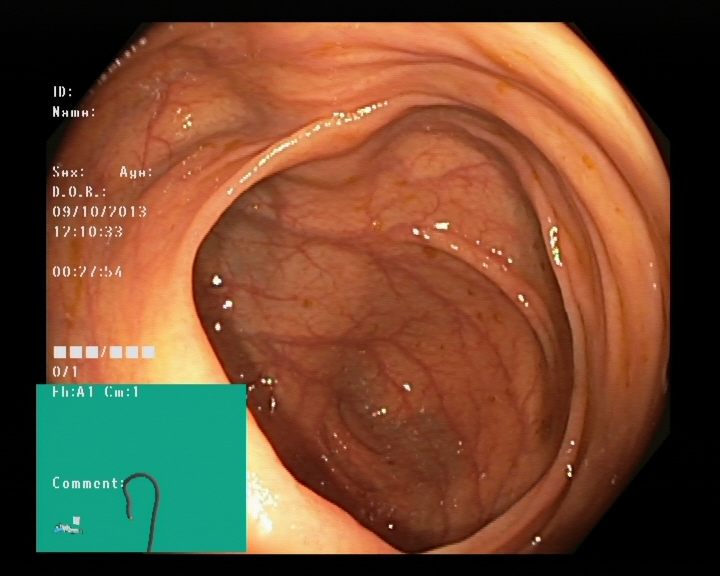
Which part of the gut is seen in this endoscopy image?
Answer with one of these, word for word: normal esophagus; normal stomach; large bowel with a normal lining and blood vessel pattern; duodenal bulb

large bowel with a normal lining and blood vessel pattern